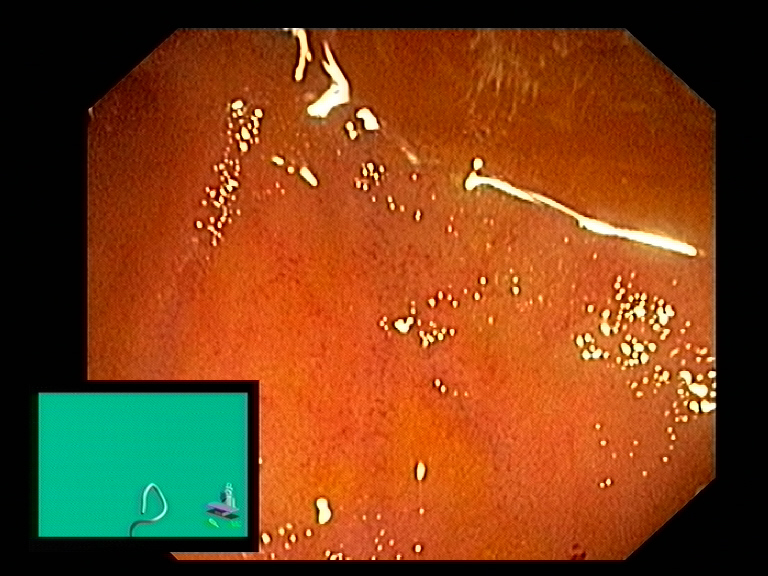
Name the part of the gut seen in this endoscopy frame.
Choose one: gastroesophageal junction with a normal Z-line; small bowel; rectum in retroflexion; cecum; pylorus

small bowel